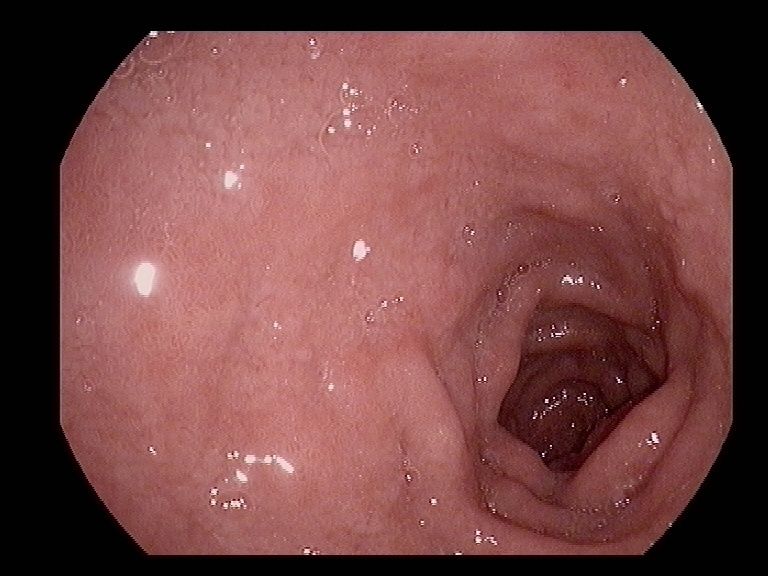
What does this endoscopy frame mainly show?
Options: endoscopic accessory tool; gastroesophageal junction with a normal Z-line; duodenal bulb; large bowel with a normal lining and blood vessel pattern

duodenal bulb